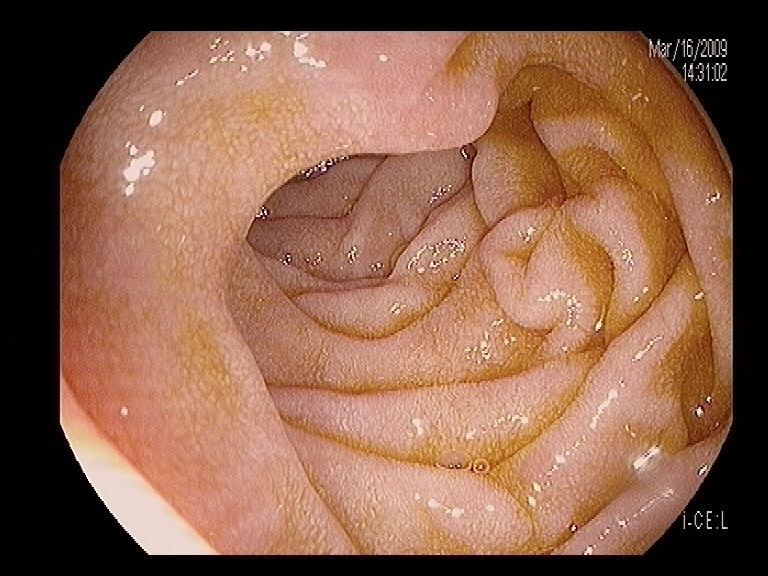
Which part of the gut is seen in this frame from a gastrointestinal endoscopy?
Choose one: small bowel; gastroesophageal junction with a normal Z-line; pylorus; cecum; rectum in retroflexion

small bowel